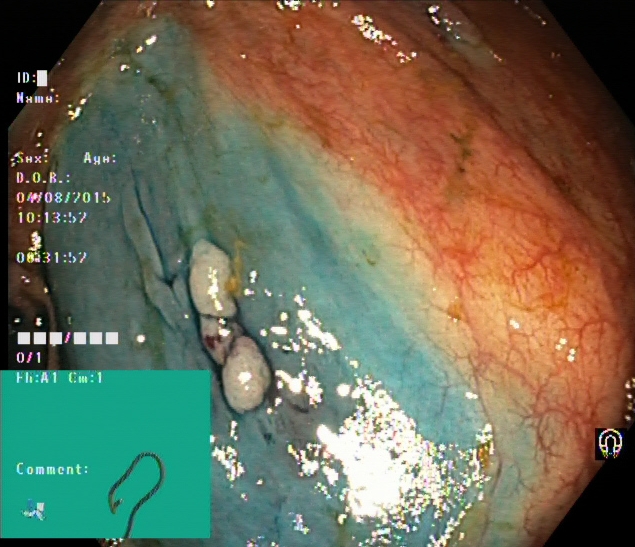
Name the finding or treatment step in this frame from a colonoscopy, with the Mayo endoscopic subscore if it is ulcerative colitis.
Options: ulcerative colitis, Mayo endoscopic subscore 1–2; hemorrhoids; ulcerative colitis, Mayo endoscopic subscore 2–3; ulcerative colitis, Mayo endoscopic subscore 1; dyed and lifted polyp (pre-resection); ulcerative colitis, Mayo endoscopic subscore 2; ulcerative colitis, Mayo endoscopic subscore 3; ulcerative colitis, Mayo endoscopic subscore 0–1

dyed and lifted polyp (pre-resection)